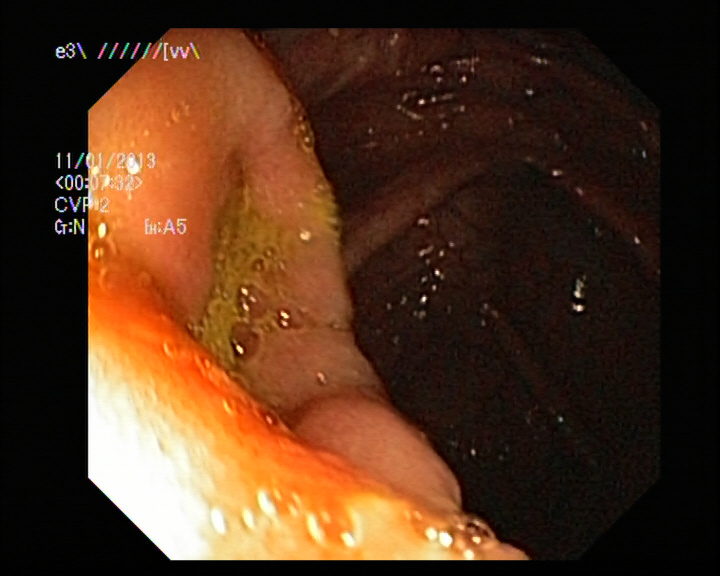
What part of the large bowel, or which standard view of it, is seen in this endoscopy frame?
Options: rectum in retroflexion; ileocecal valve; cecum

ileocecal valve